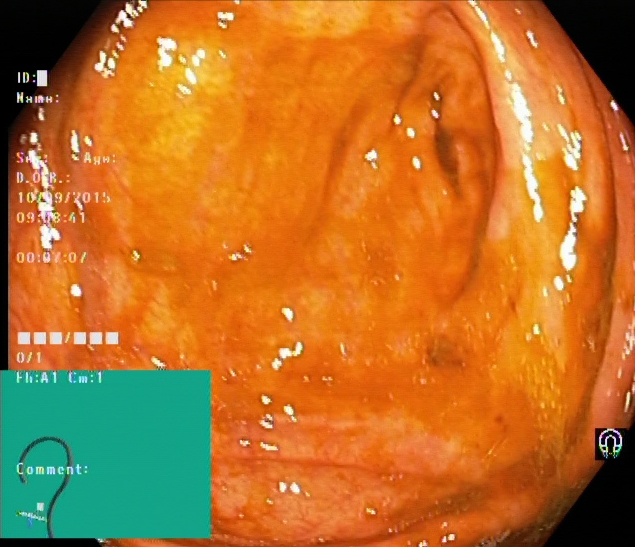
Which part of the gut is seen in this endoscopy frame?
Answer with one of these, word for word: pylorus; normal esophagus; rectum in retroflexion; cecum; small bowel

cecum